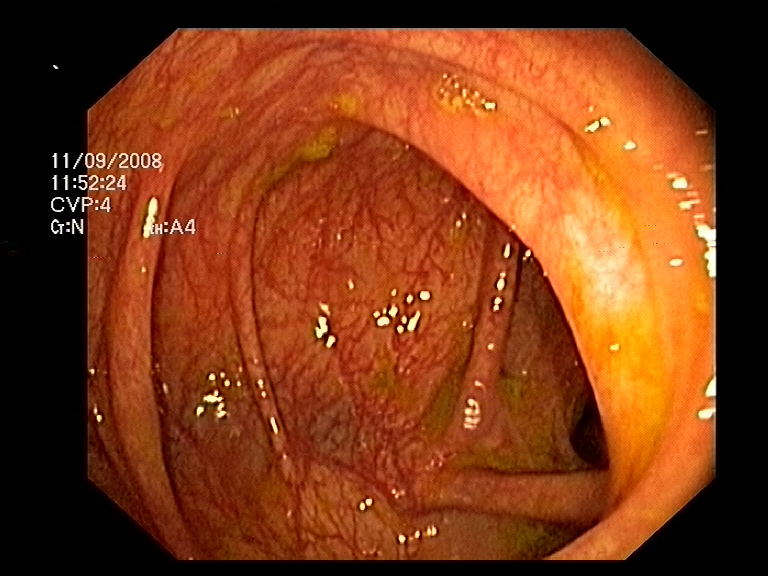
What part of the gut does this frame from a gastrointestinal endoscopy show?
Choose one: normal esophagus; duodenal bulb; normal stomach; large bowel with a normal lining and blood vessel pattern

large bowel with a normal lining and blood vessel pattern